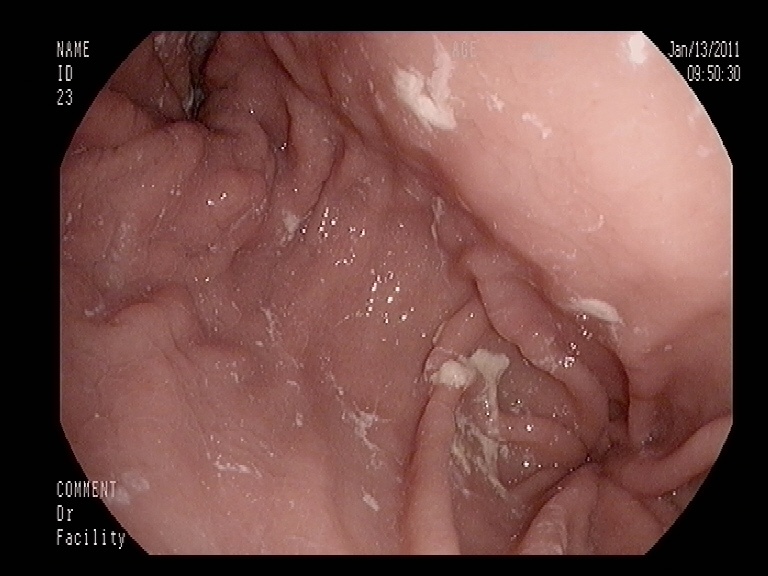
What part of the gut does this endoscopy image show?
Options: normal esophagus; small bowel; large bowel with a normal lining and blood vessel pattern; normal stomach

normal stomach